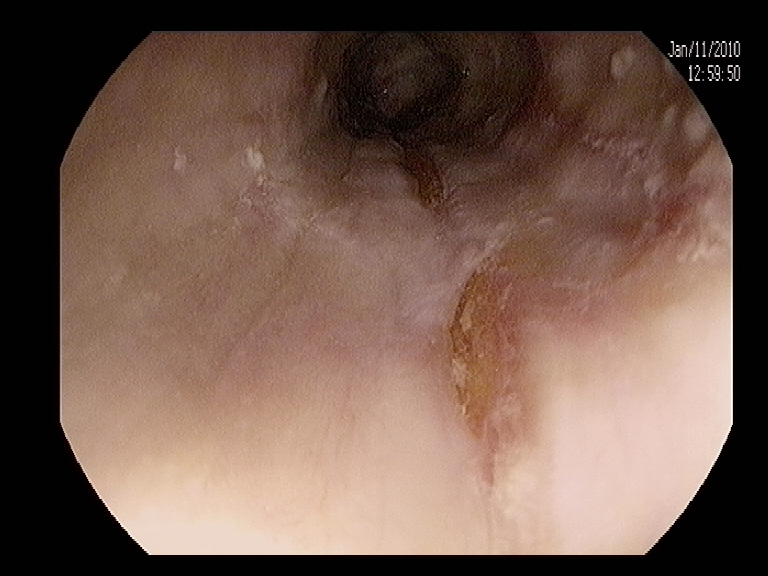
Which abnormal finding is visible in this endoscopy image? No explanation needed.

esophagitis